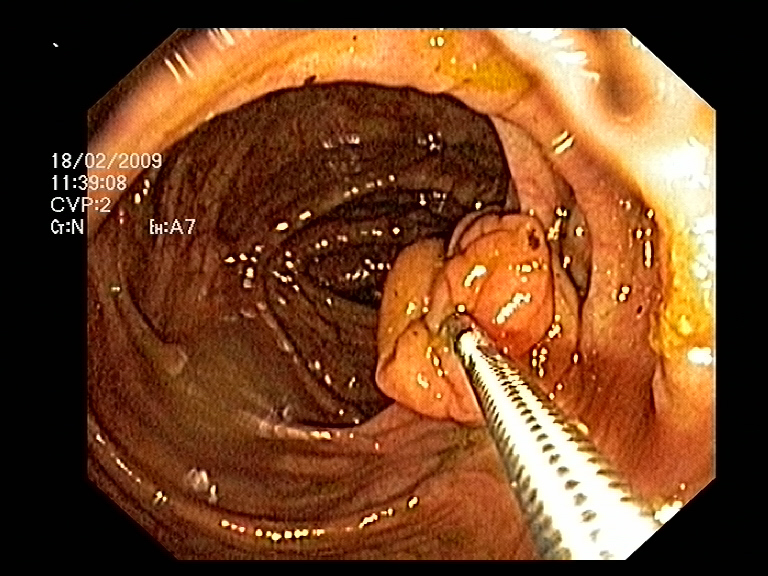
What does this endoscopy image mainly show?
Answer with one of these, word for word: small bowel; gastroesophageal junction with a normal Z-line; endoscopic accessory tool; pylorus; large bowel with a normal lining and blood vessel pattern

endoscopic accessory tool